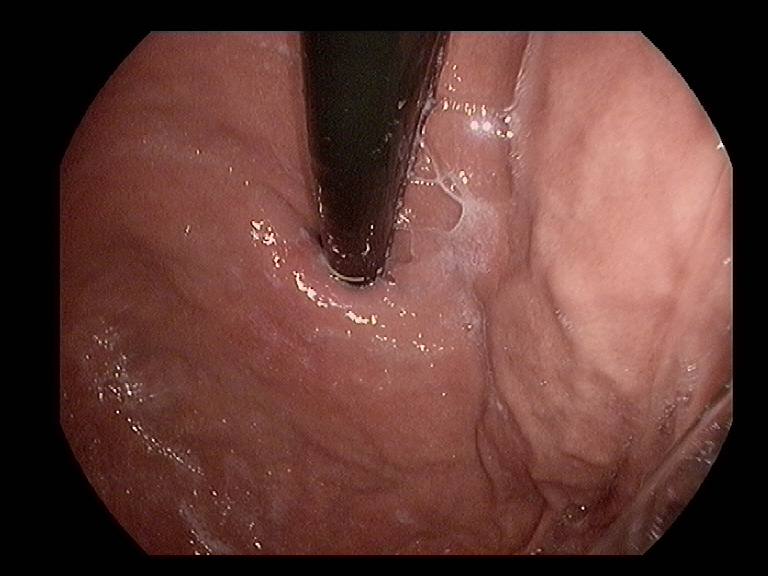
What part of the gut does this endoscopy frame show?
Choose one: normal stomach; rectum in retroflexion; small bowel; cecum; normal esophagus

normal stomach